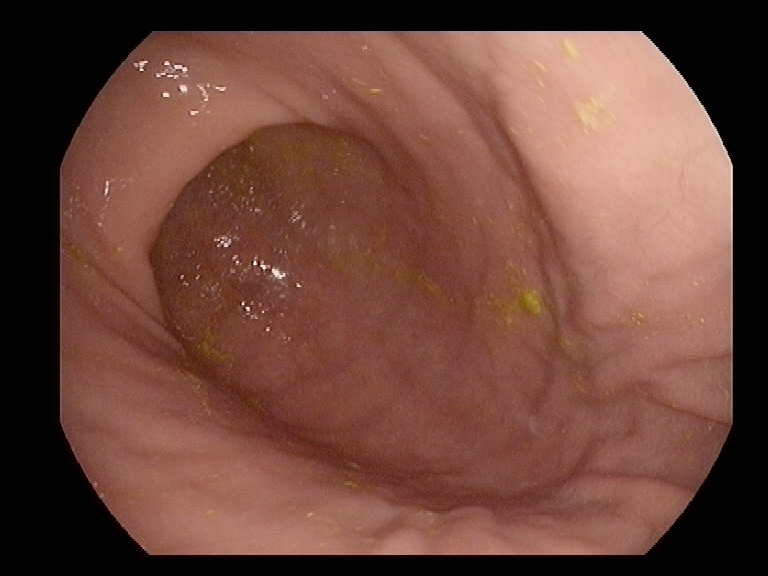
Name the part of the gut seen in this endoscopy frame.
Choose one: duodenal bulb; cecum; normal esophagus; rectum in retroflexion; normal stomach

normal stomach